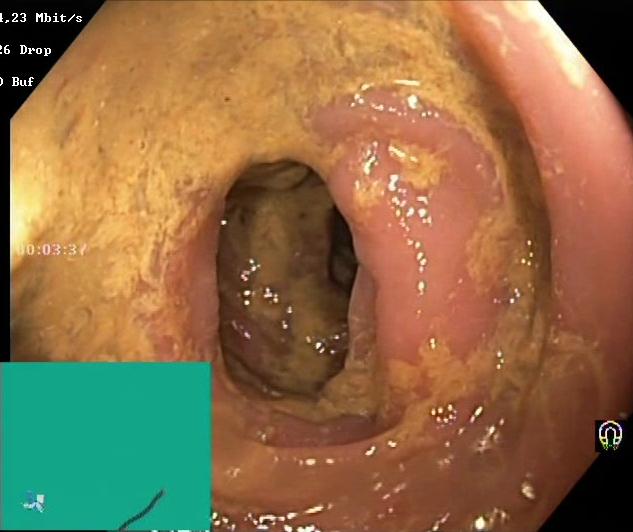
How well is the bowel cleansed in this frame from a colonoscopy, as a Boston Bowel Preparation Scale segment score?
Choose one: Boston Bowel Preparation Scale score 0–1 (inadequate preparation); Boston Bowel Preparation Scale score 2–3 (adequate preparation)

Boston Bowel Preparation Scale score 0–1 (inadequate preparation)